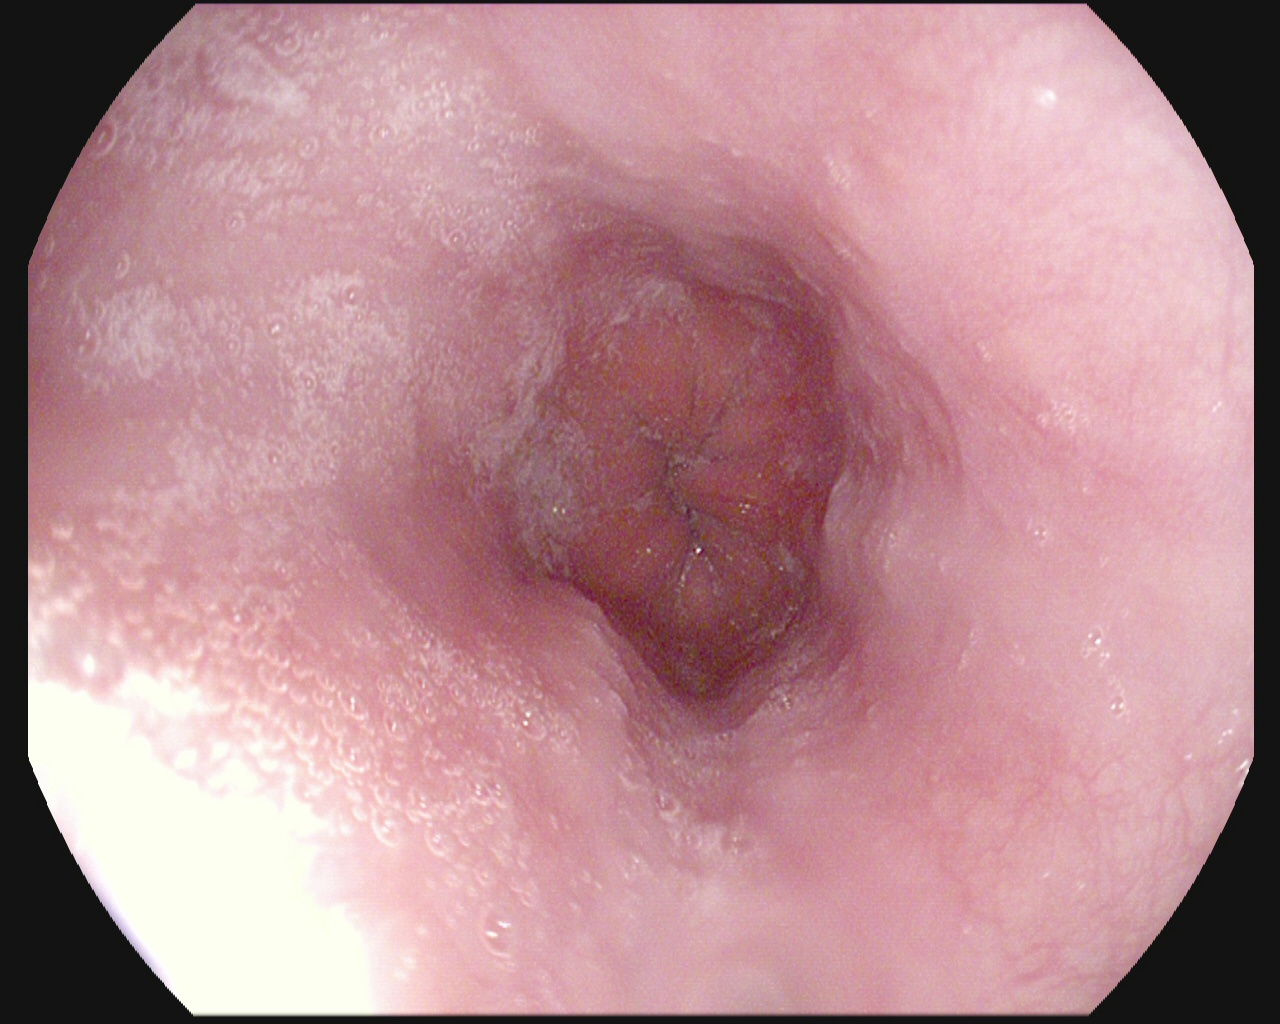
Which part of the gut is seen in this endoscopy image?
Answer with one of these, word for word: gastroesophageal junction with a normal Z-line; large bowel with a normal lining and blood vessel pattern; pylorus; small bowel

gastroesophageal junction with a normal Z-line